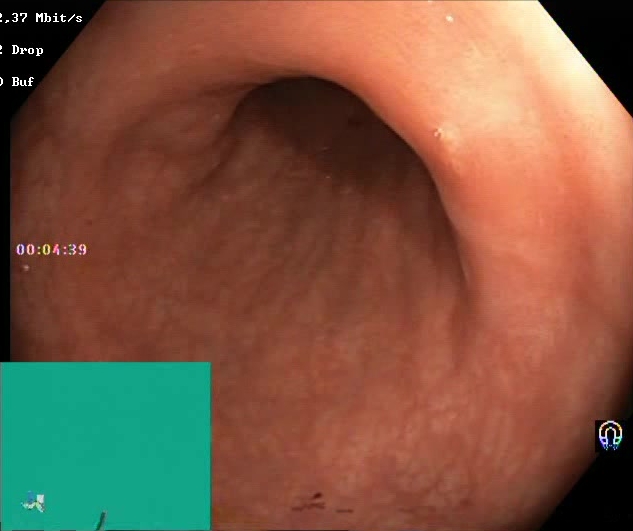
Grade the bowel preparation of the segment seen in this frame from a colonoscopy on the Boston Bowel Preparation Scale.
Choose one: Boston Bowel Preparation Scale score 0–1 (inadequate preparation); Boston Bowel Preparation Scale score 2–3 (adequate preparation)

Boston Bowel Preparation Scale score 2–3 (adequate preparation)